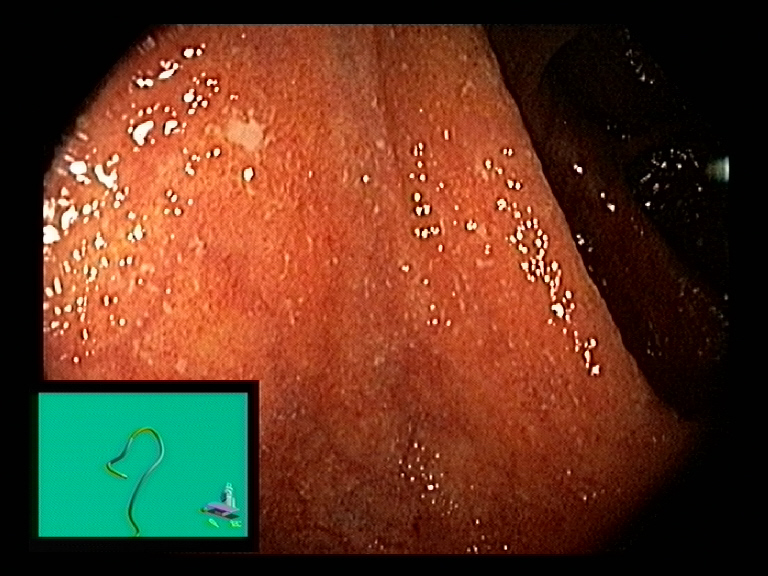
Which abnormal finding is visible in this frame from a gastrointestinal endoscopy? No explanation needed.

mucosal inflammation of the large bowel